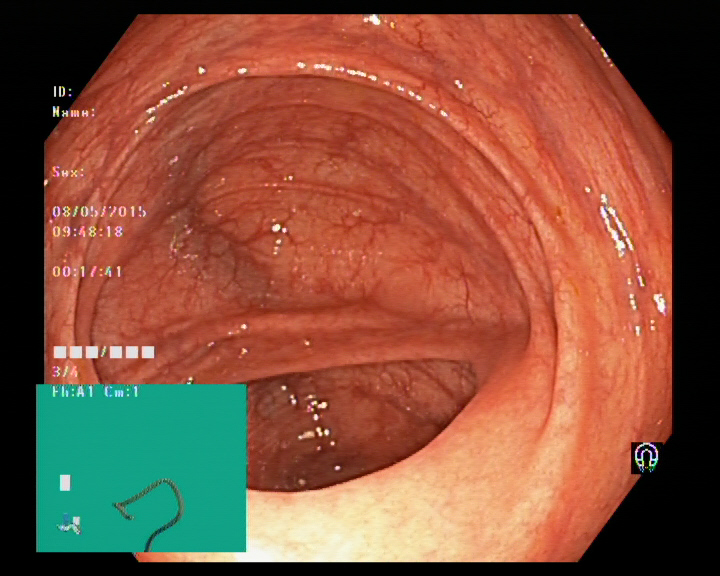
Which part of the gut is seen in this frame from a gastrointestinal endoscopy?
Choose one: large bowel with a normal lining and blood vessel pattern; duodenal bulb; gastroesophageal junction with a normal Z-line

large bowel with a normal lining and blood vessel pattern